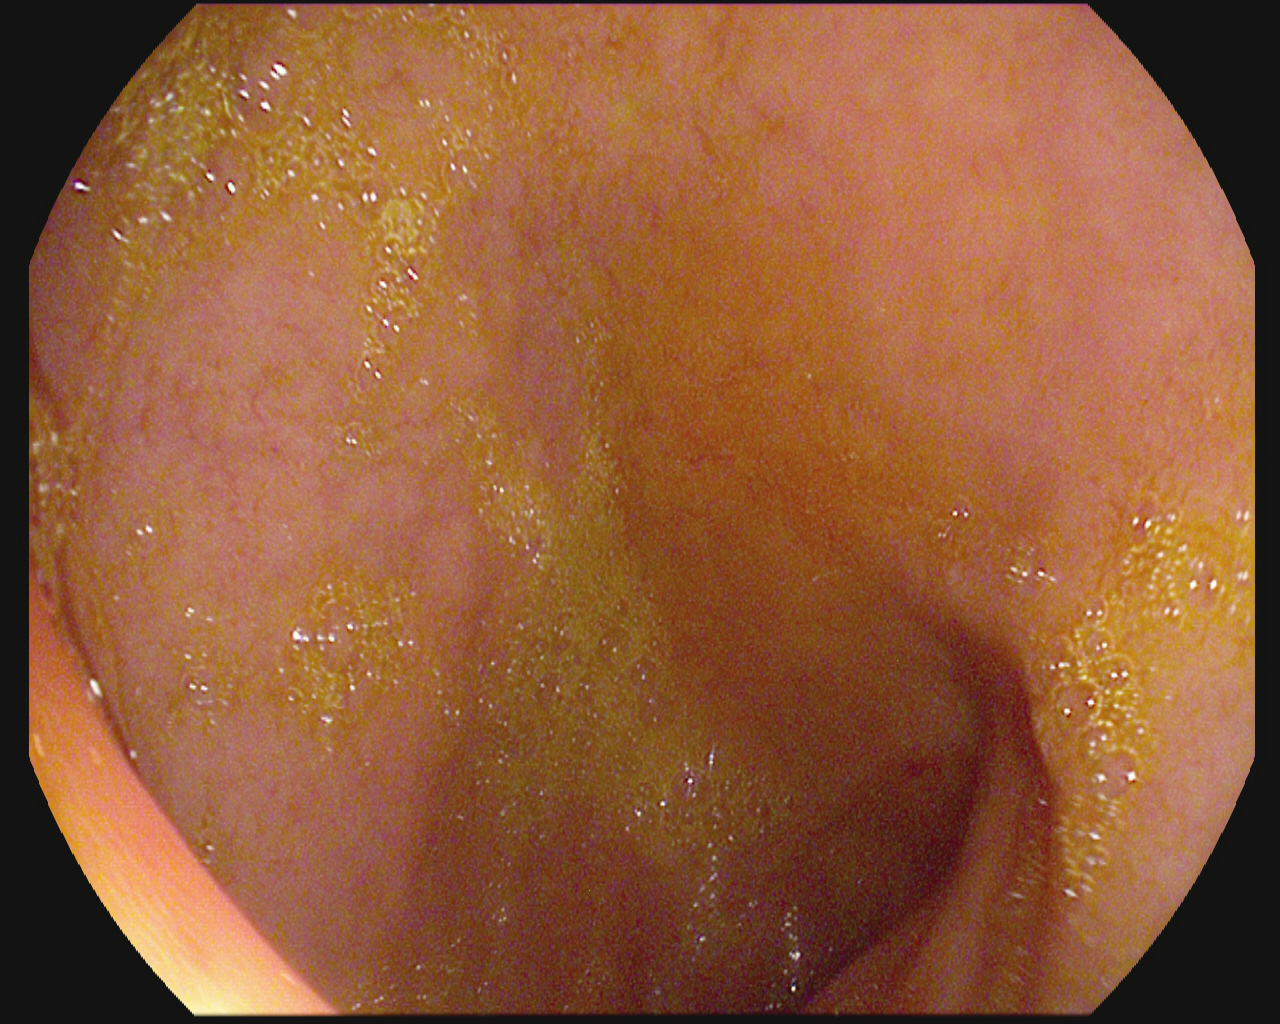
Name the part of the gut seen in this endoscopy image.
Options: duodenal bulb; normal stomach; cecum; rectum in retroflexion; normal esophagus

duodenal bulb